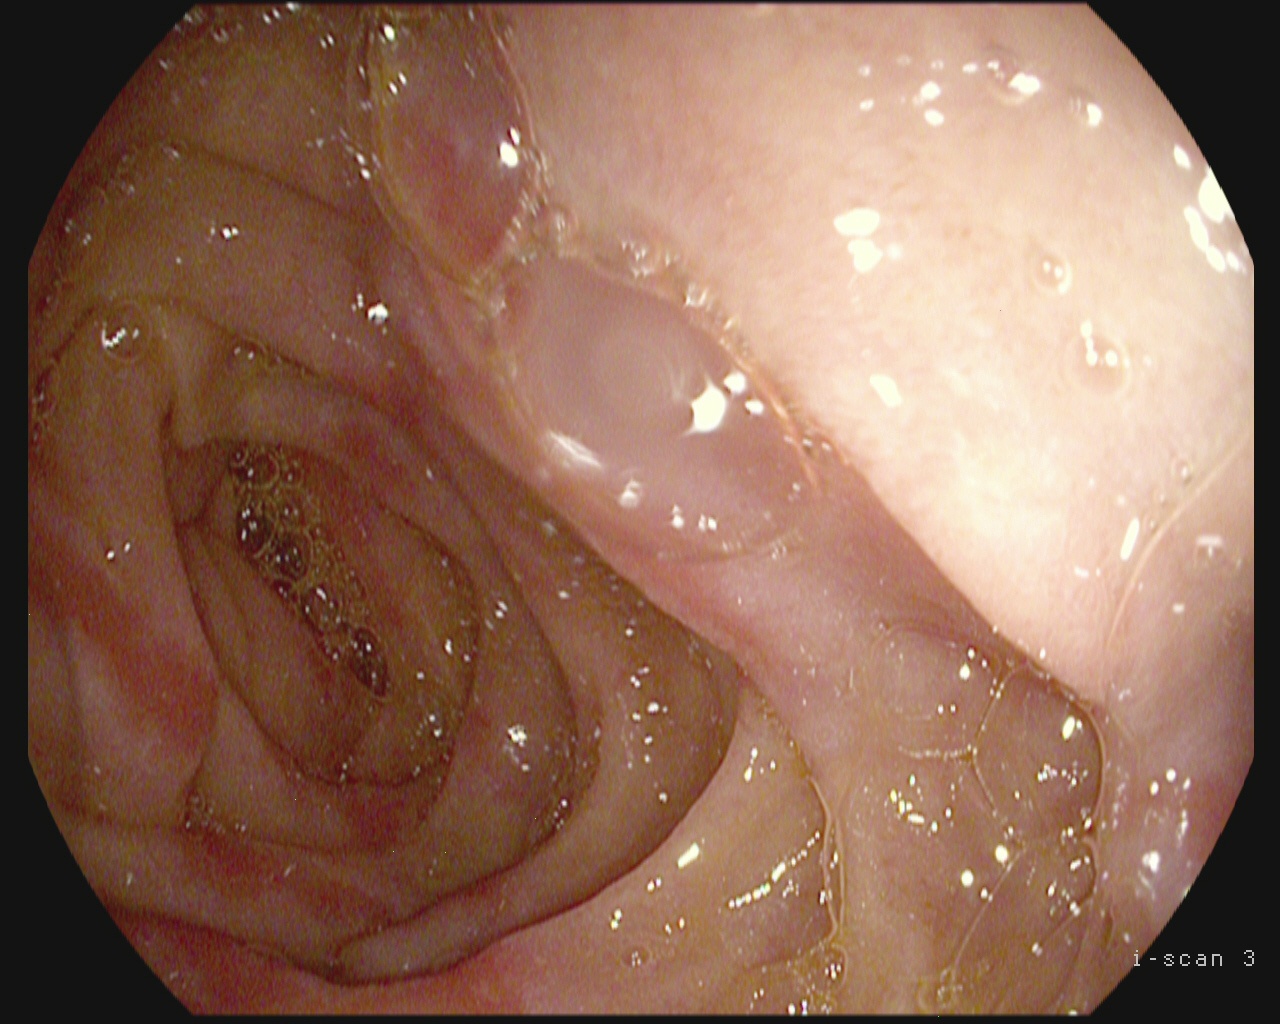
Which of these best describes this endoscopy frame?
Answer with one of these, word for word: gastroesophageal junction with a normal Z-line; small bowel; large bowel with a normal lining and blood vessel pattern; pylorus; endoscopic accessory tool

small bowel